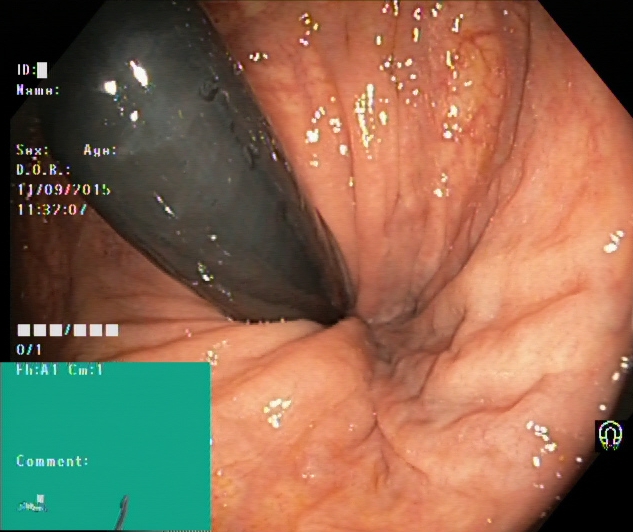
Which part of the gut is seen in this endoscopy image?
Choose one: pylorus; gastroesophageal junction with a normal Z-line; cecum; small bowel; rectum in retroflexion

rectum in retroflexion